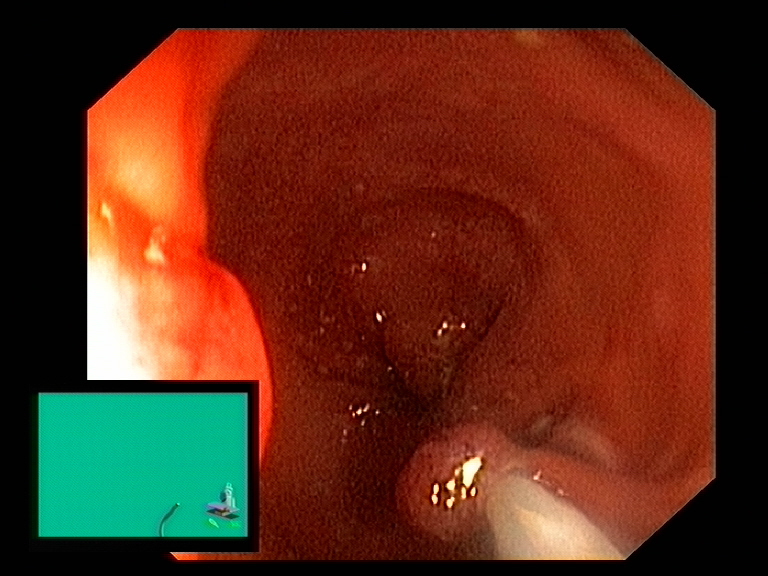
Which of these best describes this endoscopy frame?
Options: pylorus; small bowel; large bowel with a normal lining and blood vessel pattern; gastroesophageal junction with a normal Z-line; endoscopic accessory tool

endoscopic accessory tool